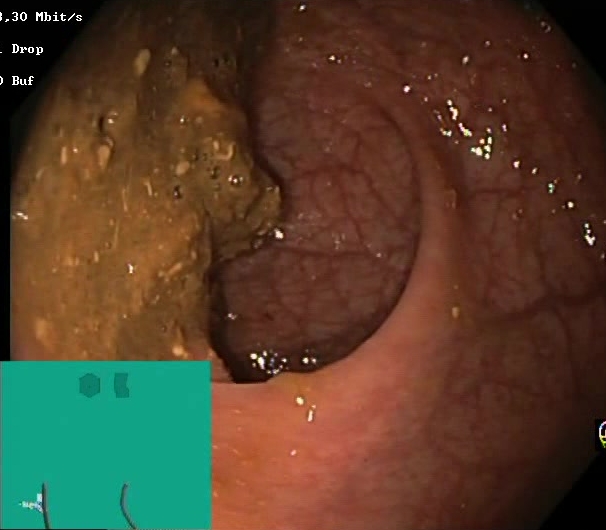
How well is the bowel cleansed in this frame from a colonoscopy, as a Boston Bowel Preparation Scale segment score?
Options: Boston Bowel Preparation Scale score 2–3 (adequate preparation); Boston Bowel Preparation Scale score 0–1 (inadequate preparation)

Boston Bowel Preparation Scale score 0–1 (inadequate preparation)